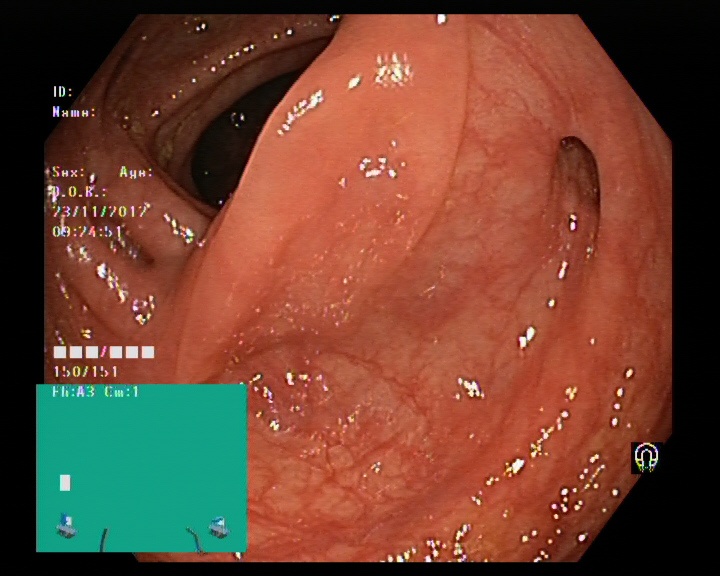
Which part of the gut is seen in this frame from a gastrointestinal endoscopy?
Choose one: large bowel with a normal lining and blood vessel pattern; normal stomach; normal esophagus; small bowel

large bowel with a normal lining and blood vessel pattern